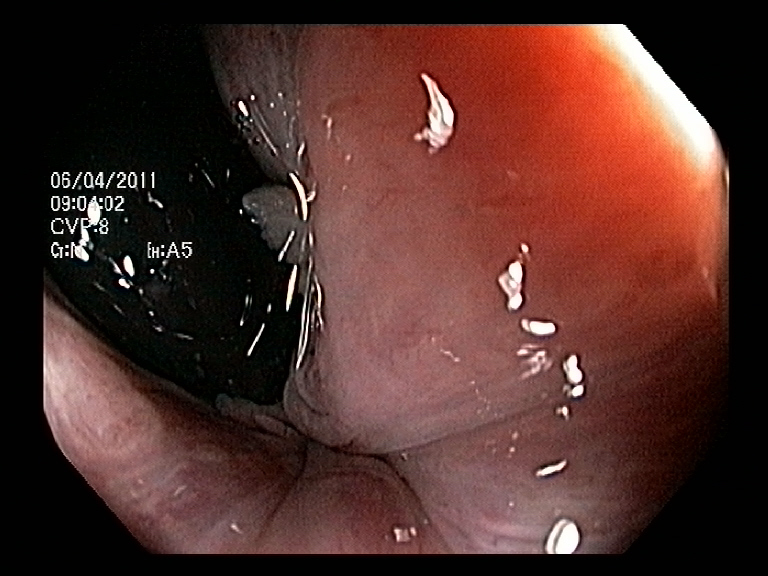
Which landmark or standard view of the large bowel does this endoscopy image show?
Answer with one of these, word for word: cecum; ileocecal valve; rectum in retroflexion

rectum in retroflexion